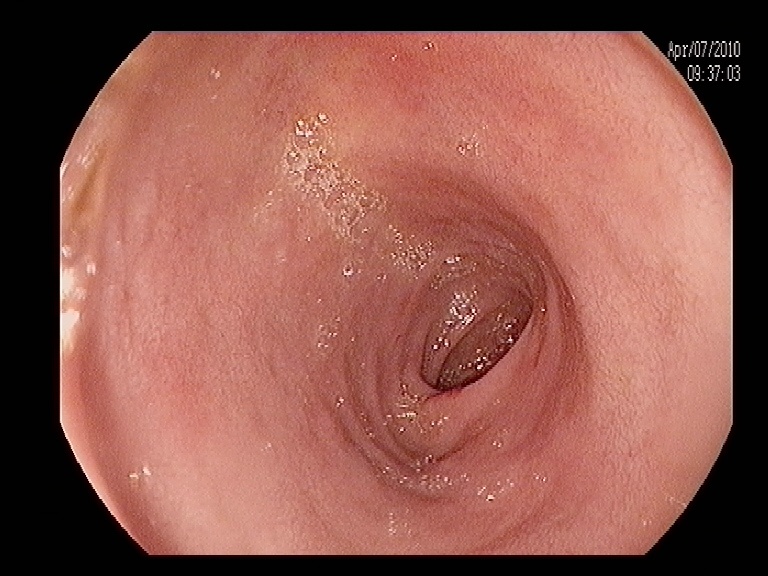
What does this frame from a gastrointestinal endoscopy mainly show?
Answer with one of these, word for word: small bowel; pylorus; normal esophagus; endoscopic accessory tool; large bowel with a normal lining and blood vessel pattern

small bowel